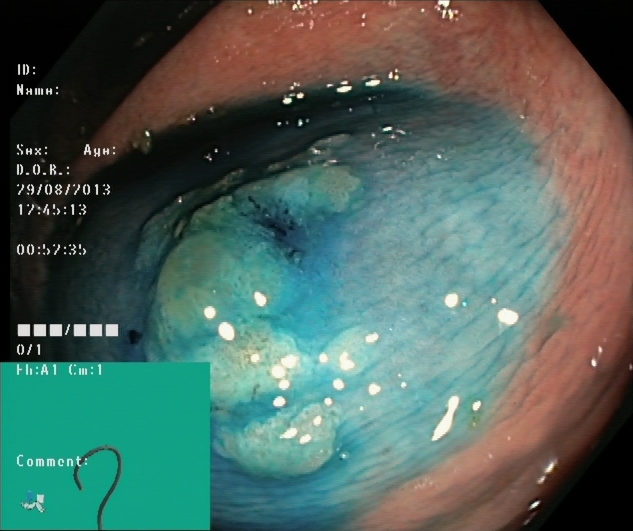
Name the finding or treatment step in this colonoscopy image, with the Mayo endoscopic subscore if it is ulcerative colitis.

dyed and lifted polyp (pre-resection)